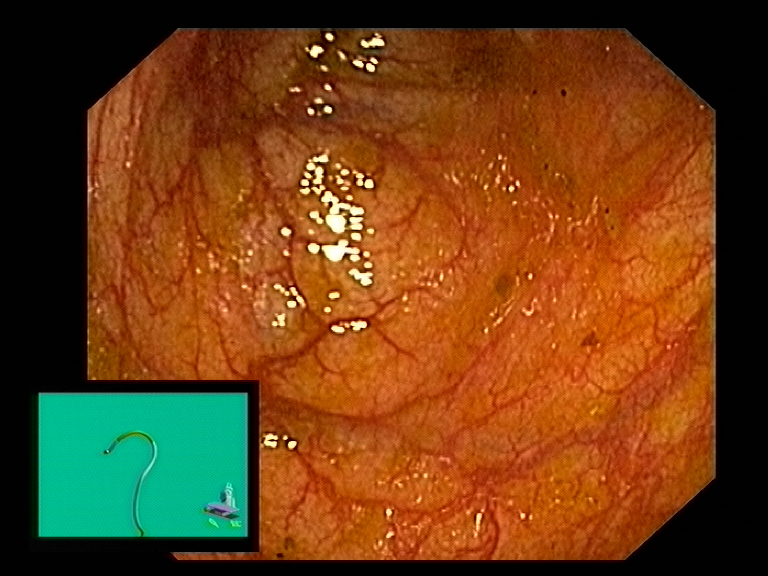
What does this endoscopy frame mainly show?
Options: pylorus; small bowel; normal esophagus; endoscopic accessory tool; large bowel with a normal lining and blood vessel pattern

large bowel with a normal lining and blood vessel pattern